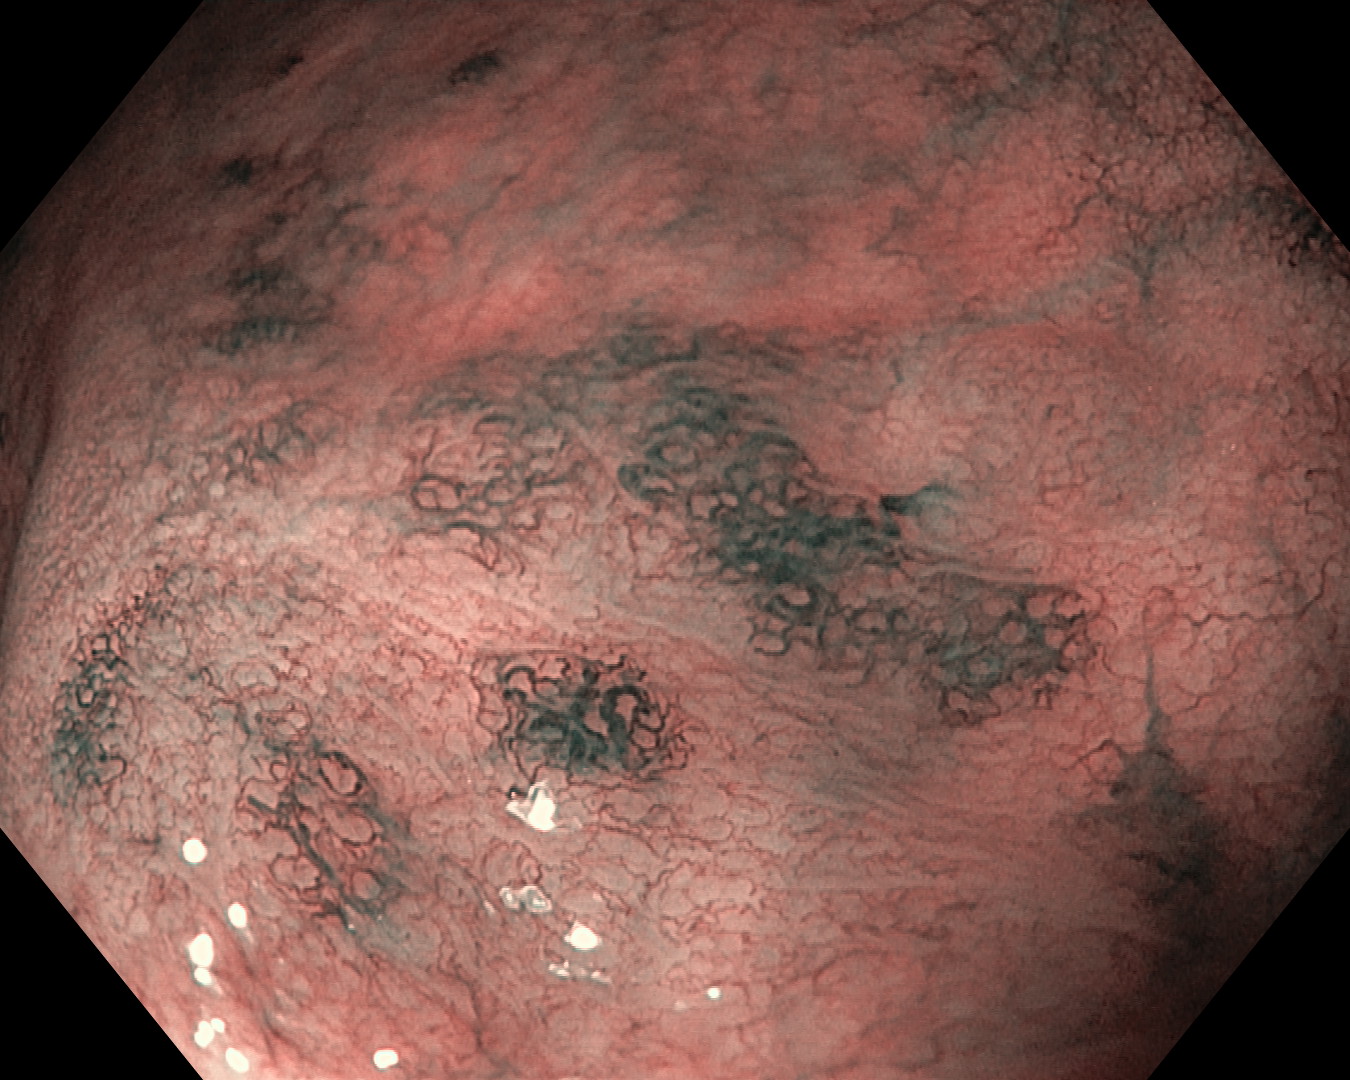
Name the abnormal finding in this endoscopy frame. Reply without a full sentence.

angiectasia